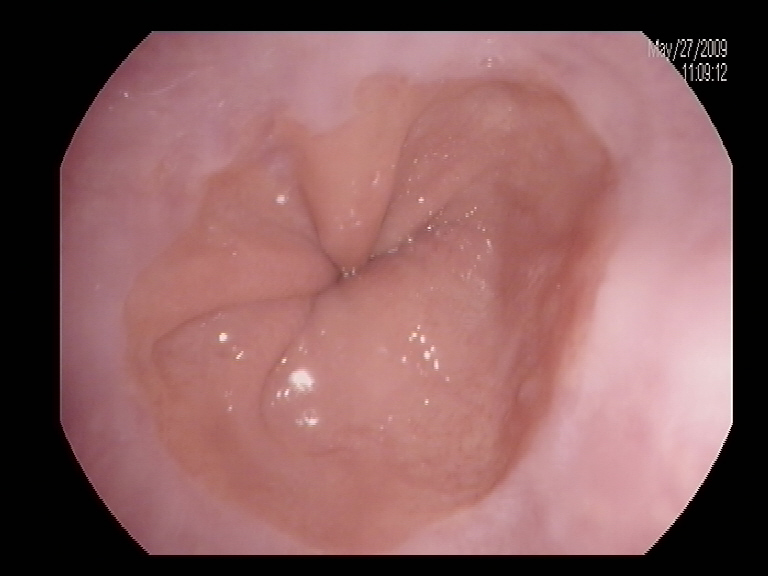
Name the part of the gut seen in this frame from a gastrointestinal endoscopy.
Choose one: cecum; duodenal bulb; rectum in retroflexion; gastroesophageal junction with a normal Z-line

gastroesophageal junction with a normal Z-line